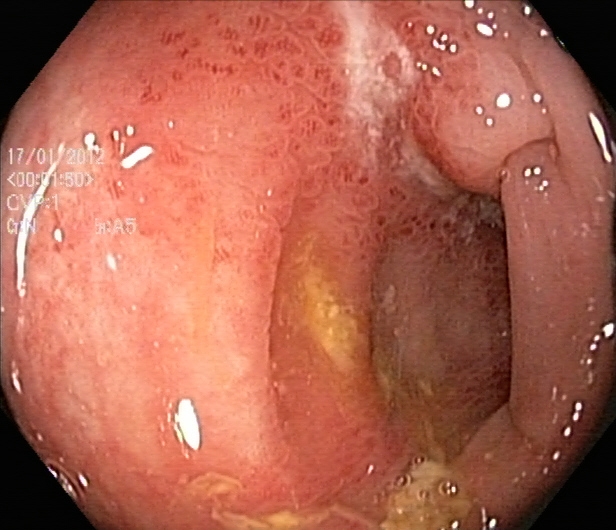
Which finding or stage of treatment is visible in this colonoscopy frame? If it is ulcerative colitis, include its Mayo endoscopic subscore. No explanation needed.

ulcerative colitis, Mayo endoscopic subscore 2